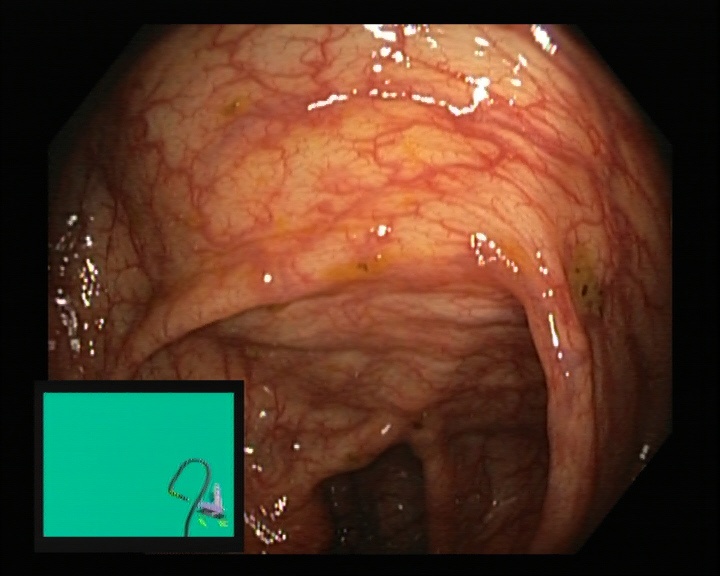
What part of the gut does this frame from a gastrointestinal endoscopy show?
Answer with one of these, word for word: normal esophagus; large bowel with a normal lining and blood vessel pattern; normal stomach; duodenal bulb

large bowel with a normal lining and blood vessel pattern